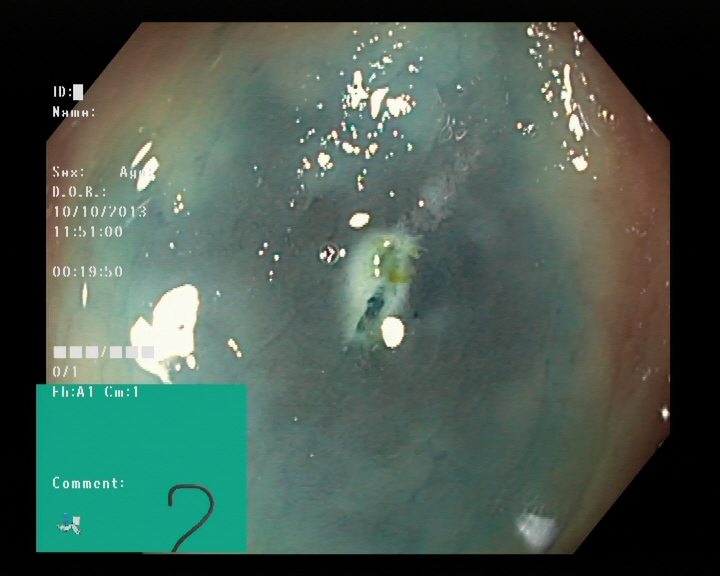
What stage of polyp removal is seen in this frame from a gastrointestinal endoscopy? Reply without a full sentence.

dyed resection margin (post-polypectomy)